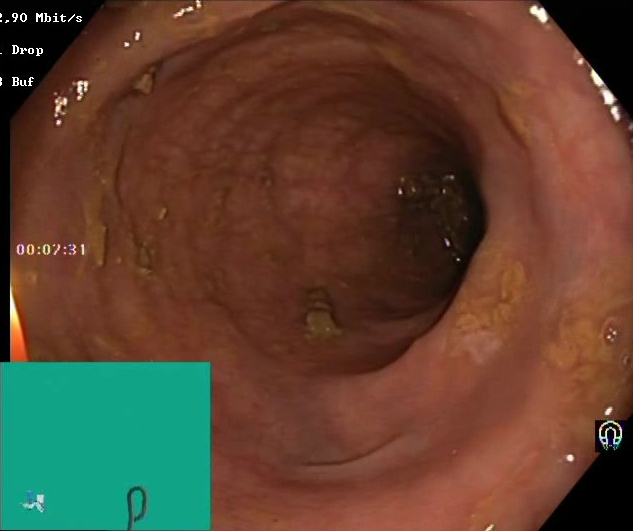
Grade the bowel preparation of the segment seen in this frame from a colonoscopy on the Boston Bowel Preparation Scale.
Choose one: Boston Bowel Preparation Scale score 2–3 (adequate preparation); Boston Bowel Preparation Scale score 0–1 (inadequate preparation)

Boston Bowel Preparation Scale score 2–3 (adequate preparation)